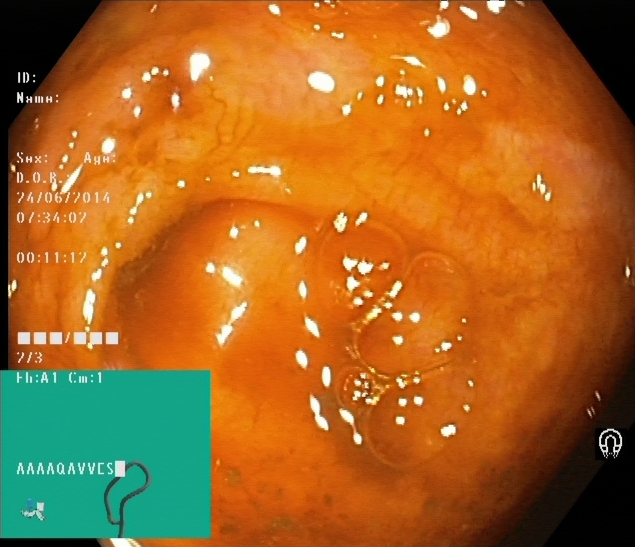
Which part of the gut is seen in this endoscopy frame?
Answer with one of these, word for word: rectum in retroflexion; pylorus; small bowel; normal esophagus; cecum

cecum